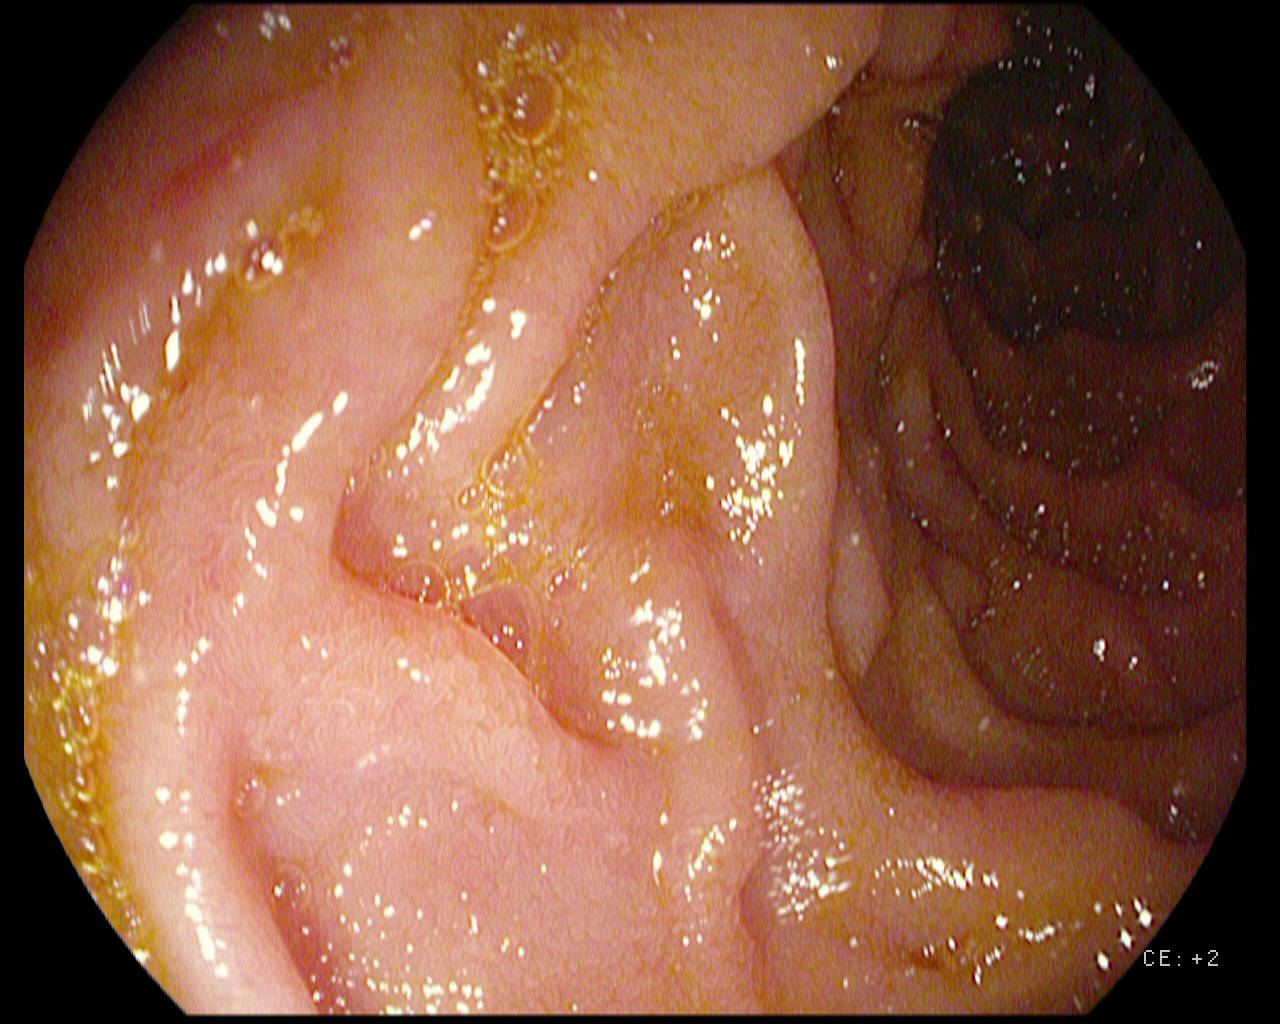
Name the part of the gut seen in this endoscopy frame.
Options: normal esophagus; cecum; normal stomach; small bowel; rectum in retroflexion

small bowel